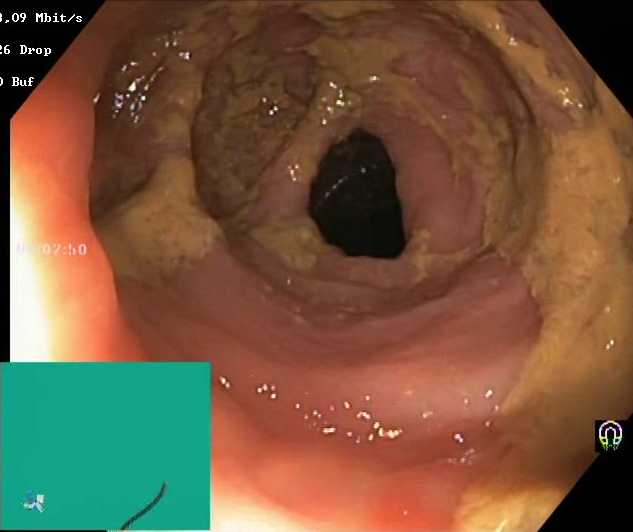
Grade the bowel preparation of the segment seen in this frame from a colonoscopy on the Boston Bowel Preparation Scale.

Boston Bowel Preparation Scale score 0–1 (inadequate preparation)